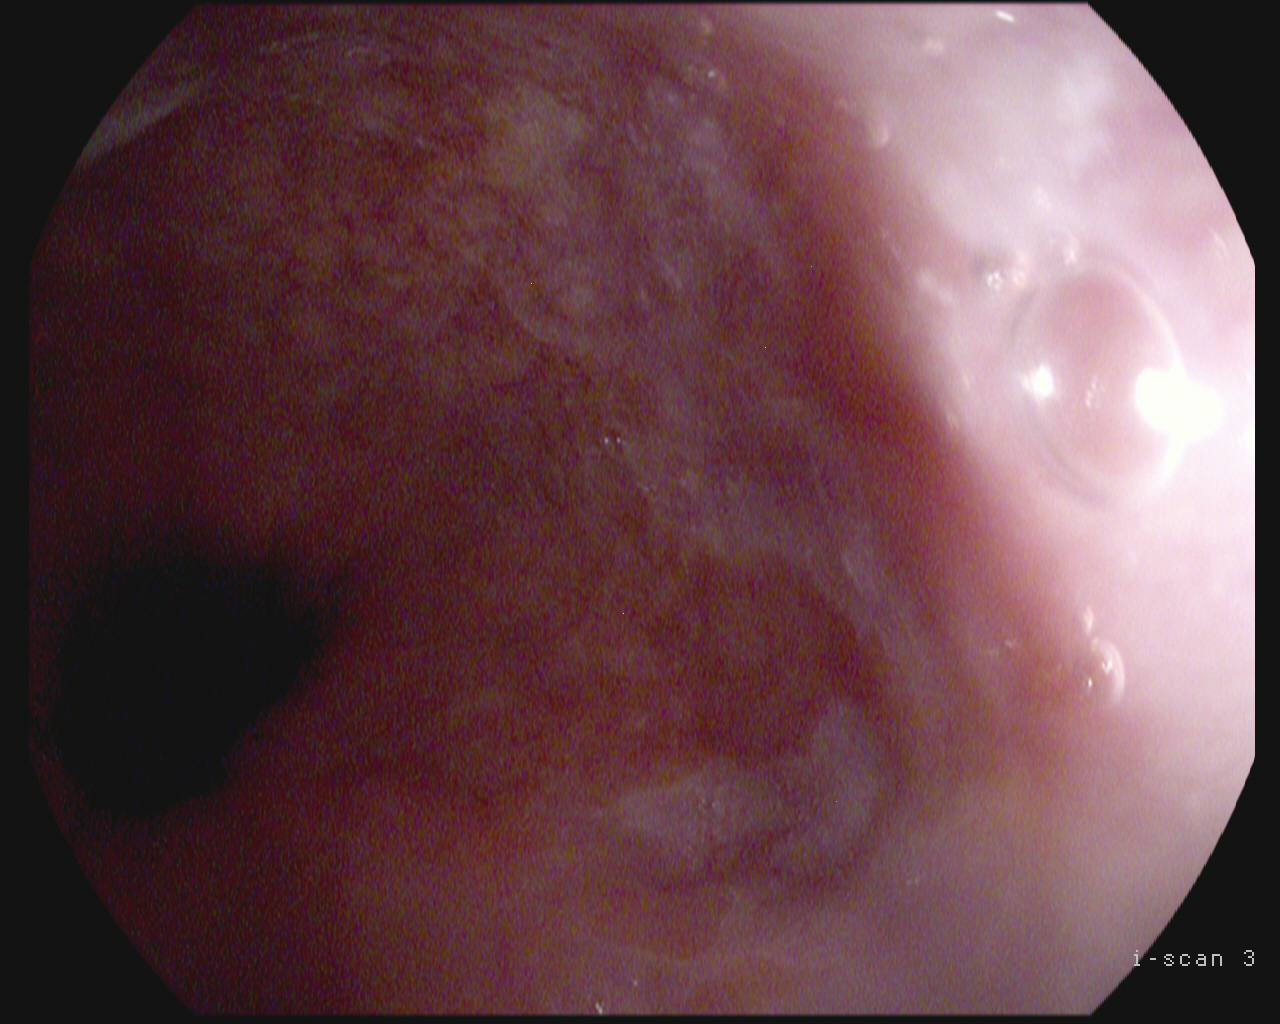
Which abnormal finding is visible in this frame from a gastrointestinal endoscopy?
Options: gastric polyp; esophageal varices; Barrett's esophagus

Barrett's esophagus